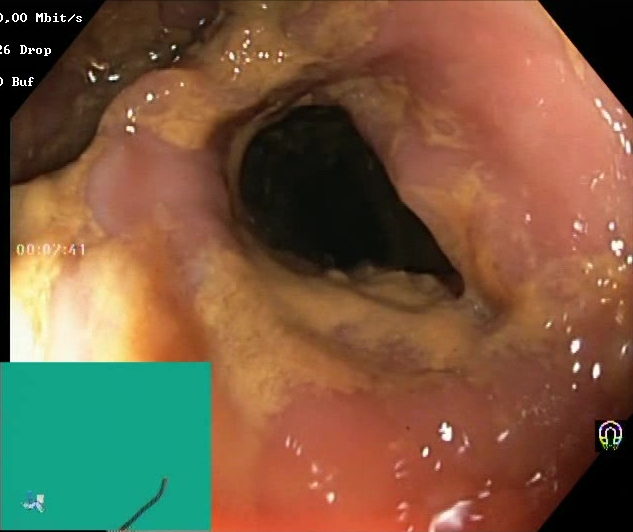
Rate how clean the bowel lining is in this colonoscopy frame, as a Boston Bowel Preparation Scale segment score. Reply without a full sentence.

Boston Bowel Preparation Scale score 0–1 (inadequate preparation)